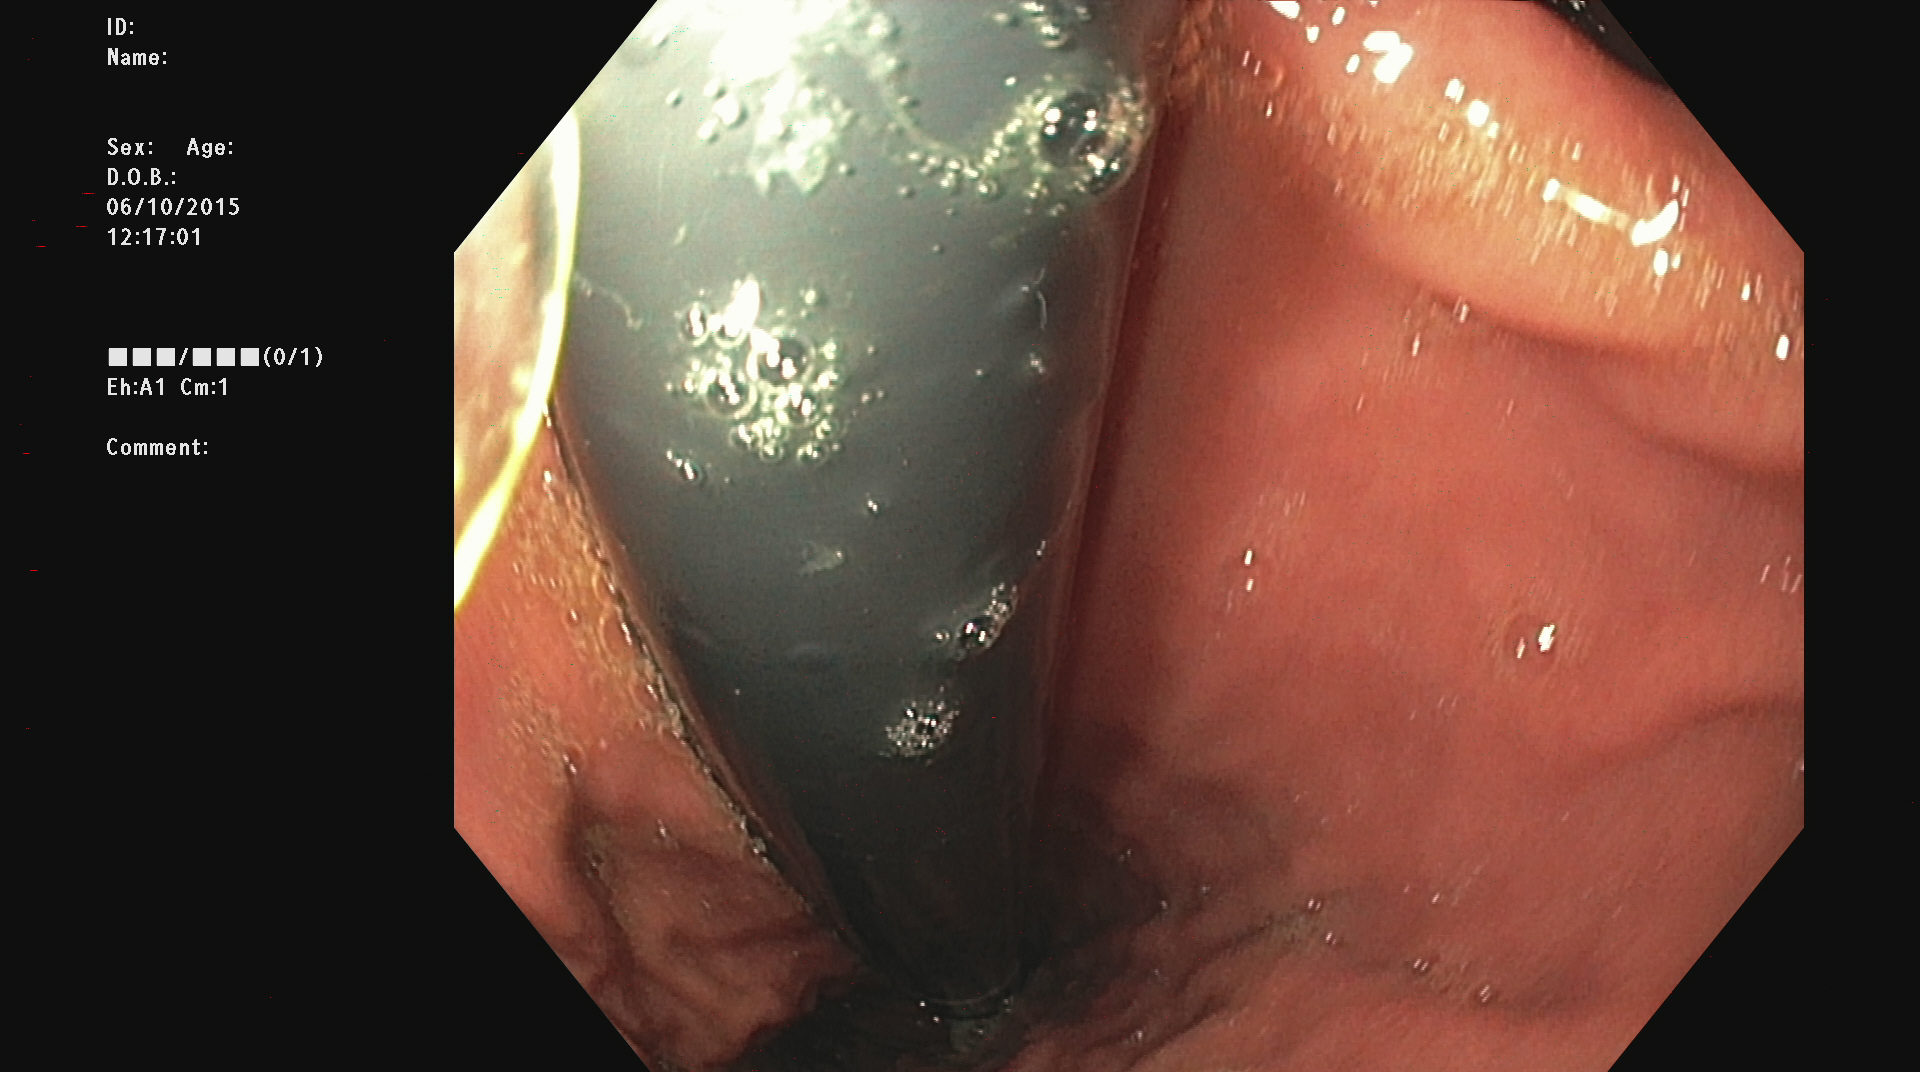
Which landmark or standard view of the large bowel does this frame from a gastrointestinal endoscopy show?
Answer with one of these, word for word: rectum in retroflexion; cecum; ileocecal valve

rectum in retroflexion